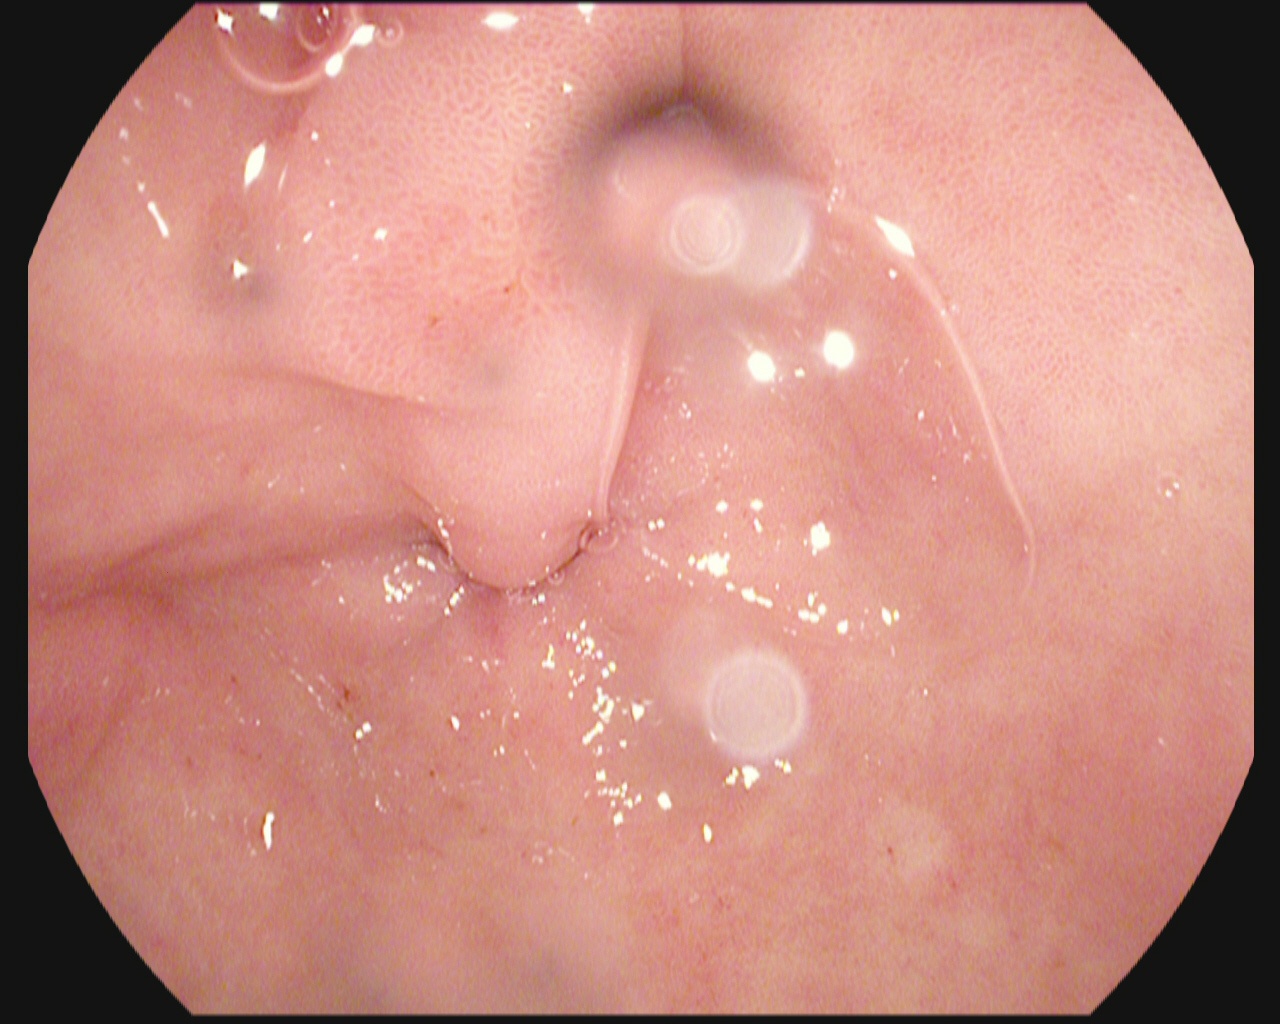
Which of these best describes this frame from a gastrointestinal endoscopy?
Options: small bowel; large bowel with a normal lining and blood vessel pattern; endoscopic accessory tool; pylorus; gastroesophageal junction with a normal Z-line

pylorus